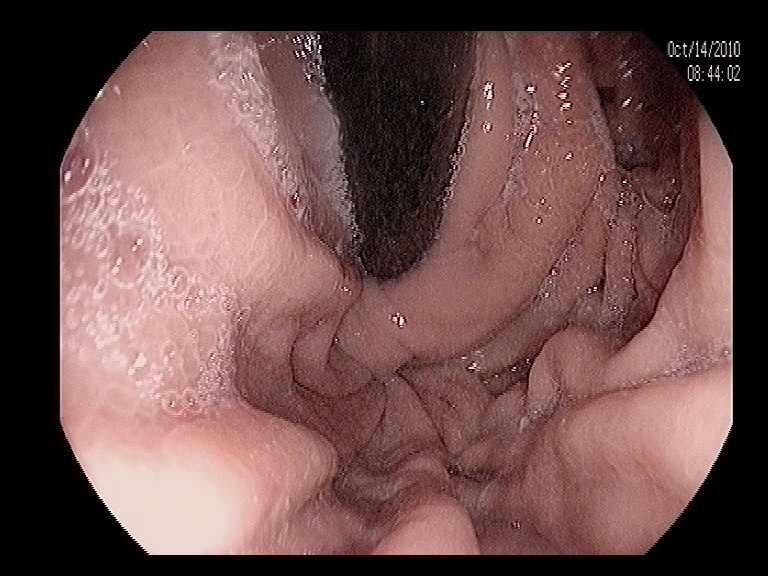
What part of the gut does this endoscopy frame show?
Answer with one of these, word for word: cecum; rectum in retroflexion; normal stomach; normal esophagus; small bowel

normal stomach